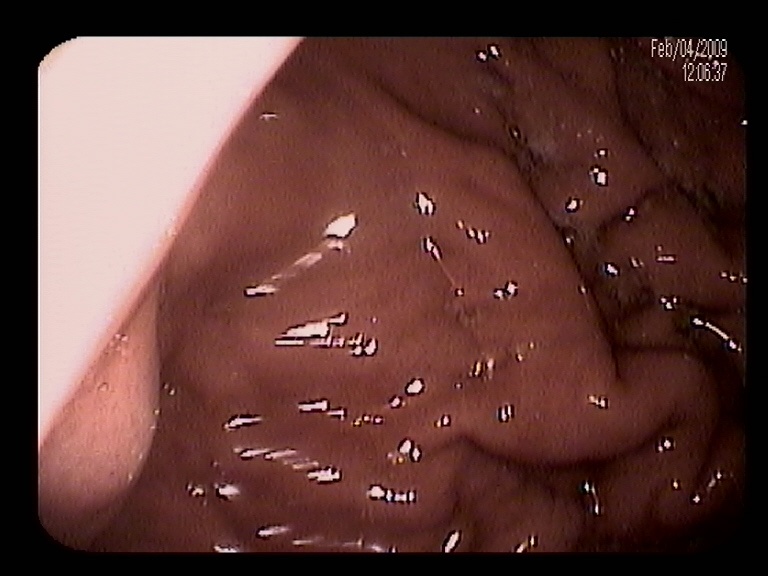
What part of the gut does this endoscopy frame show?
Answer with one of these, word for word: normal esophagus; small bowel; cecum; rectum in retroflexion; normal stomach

normal stomach